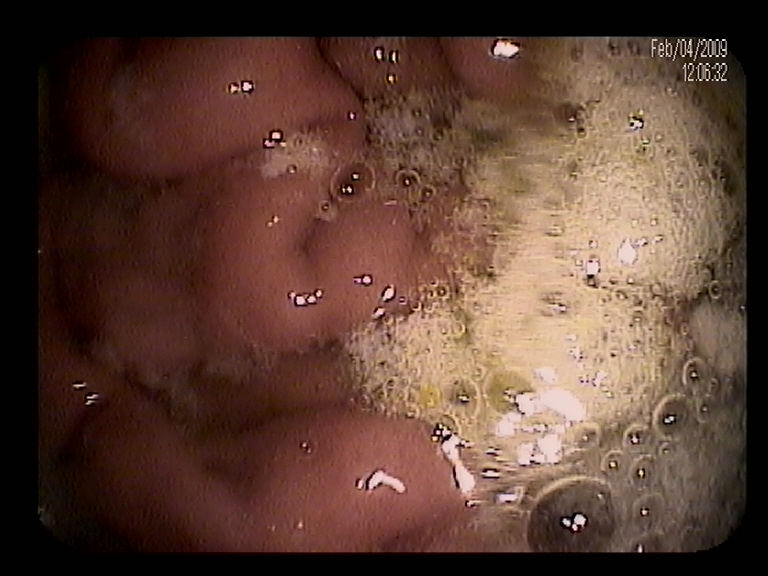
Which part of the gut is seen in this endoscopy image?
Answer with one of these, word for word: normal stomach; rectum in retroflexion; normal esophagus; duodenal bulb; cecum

normal stomach